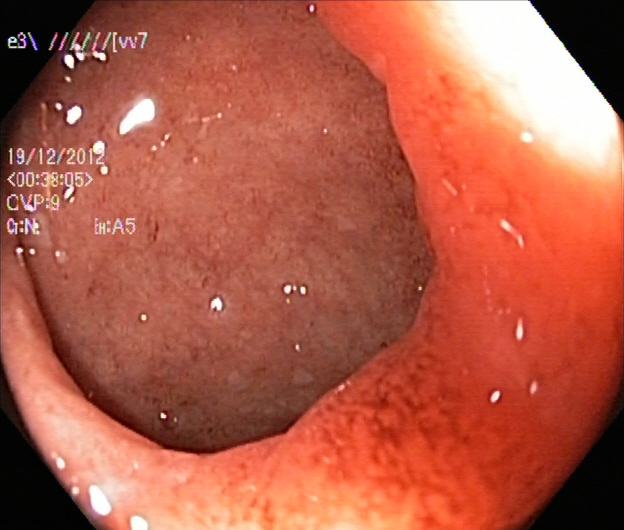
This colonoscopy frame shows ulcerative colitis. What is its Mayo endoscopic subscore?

ulcerative colitis, Mayo endoscopic subscore 2